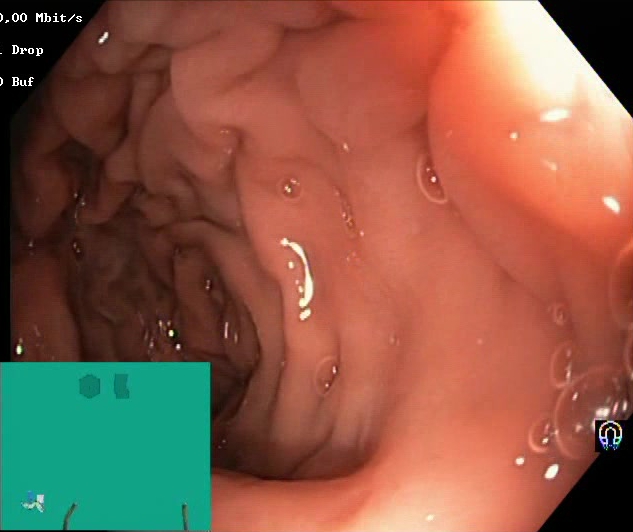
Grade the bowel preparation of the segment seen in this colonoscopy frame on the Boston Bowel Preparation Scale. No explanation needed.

Boston Bowel Preparation Scale score 2–3 (adequate preparation)